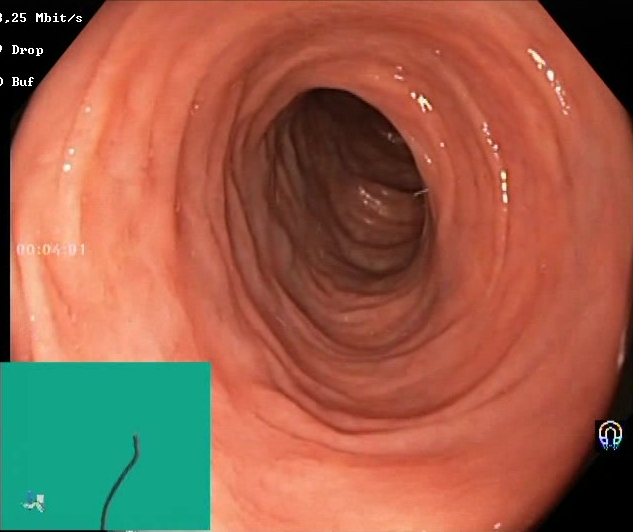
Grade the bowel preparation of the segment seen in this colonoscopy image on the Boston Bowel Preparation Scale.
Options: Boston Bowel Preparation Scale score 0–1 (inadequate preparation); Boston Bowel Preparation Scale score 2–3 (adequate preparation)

Boston Bowel Preparation Scale score 2–3 (adequate preparation)